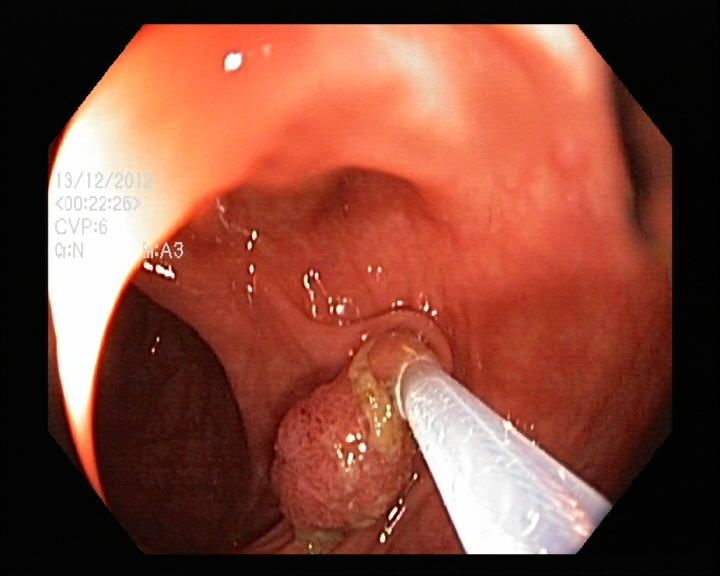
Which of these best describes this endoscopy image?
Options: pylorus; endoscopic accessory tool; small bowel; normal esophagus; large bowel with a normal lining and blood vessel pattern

endoscopic accessory tool